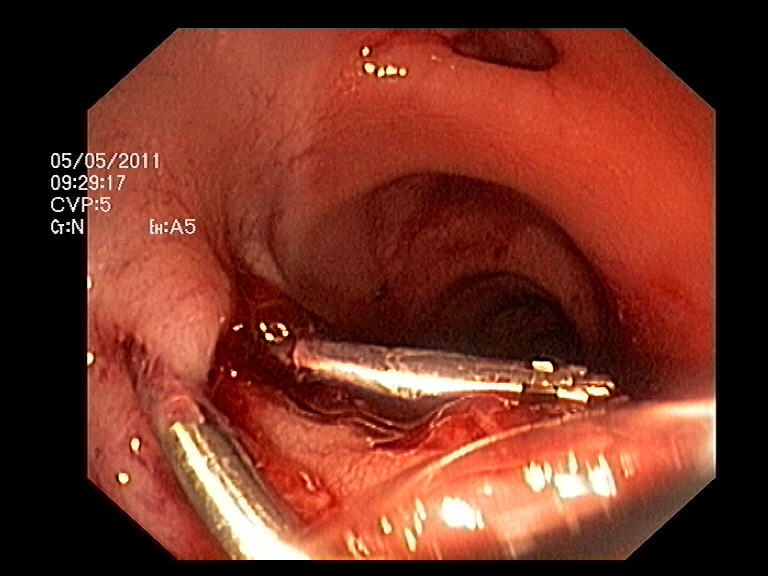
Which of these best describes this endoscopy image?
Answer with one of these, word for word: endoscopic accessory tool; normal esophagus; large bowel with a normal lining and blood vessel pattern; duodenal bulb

endoscopic accessory tool